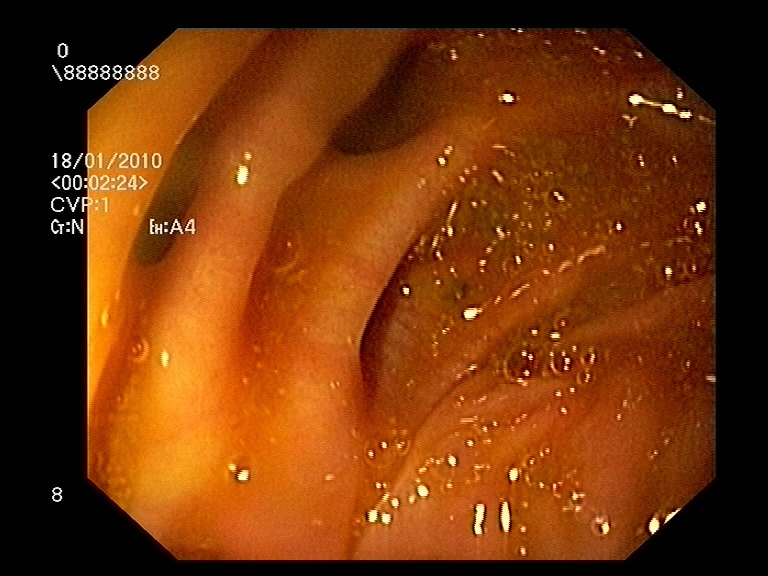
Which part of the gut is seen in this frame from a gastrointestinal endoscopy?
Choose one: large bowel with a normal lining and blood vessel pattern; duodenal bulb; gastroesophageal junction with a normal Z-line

large bowel with a normal lining and blood vessel pattern